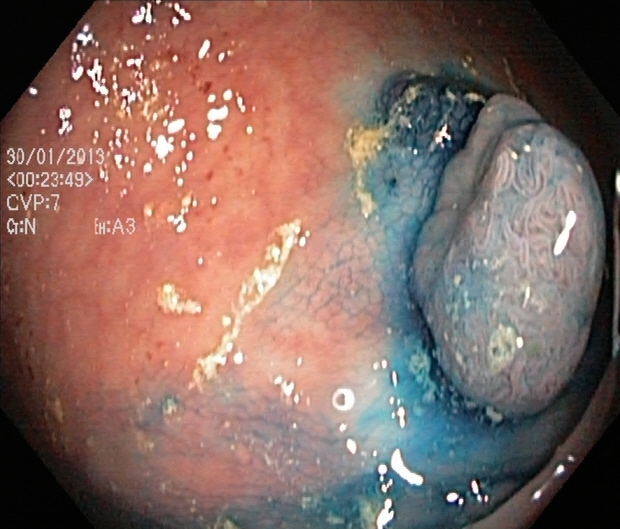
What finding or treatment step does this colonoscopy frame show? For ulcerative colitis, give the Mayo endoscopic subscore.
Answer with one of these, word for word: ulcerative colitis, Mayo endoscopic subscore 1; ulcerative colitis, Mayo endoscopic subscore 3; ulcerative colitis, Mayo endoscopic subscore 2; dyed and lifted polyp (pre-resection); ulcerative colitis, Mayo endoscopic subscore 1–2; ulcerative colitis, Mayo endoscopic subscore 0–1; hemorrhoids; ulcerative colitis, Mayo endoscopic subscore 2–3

dyed and lifted polyp (pre-resection)